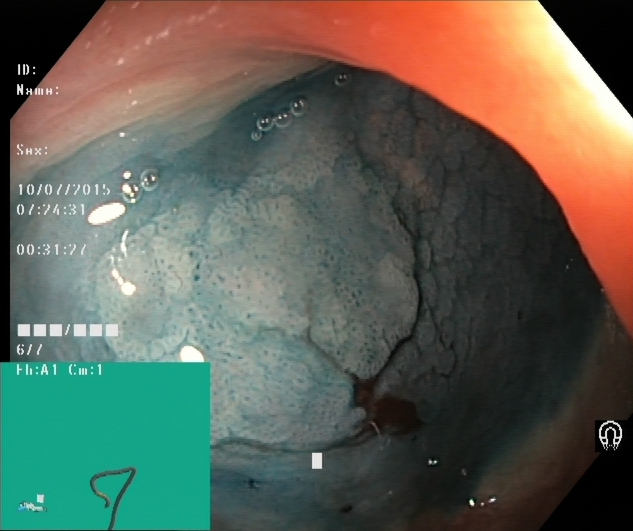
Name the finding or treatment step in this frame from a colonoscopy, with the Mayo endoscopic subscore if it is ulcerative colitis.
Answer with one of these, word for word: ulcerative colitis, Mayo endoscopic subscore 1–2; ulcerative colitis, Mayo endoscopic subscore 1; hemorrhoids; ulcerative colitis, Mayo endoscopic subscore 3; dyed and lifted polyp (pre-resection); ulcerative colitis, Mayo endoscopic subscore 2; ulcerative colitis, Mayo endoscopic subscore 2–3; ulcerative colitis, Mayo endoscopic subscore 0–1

dyed and lifted polyp (pre-resection)